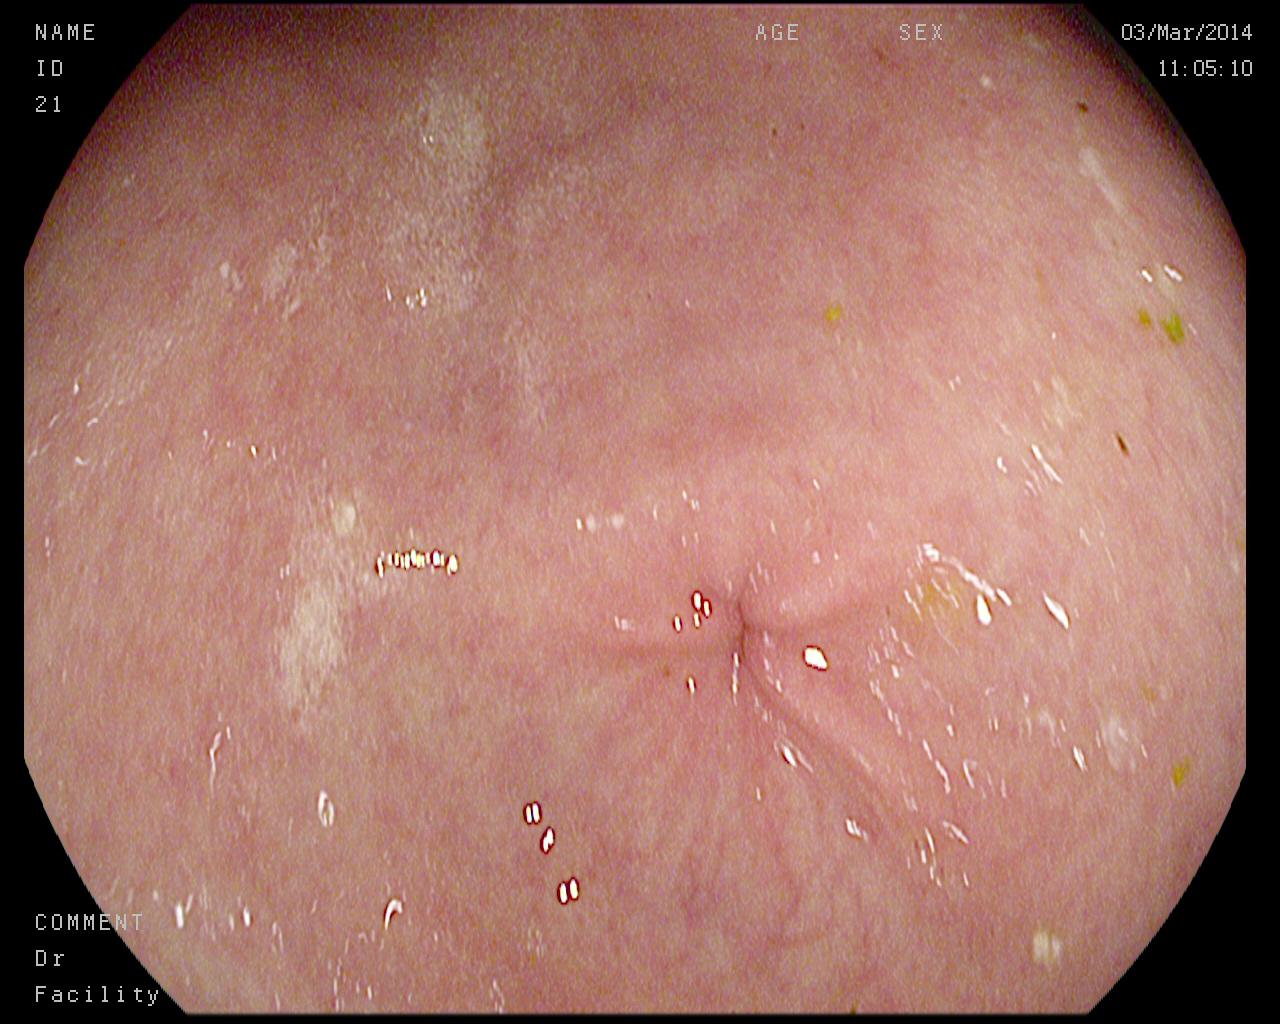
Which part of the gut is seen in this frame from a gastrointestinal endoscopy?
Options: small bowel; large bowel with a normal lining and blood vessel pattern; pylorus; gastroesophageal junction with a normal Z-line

pylorus